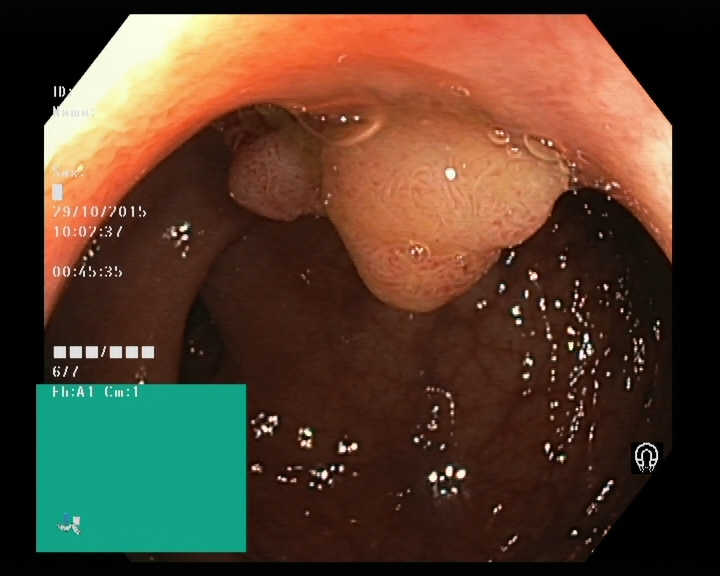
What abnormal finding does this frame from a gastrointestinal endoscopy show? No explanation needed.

colon polyp